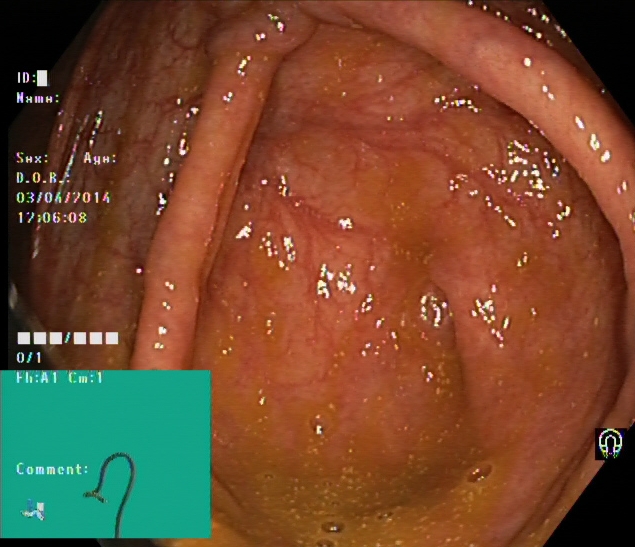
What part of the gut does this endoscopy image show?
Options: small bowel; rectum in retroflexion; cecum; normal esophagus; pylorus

cecum